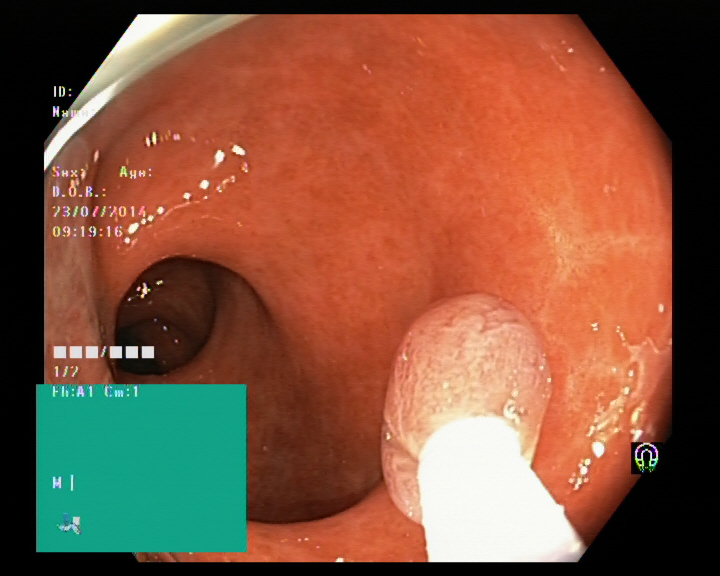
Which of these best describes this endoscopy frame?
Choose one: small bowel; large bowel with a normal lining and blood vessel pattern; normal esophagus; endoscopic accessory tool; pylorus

endoscopic accessory tool